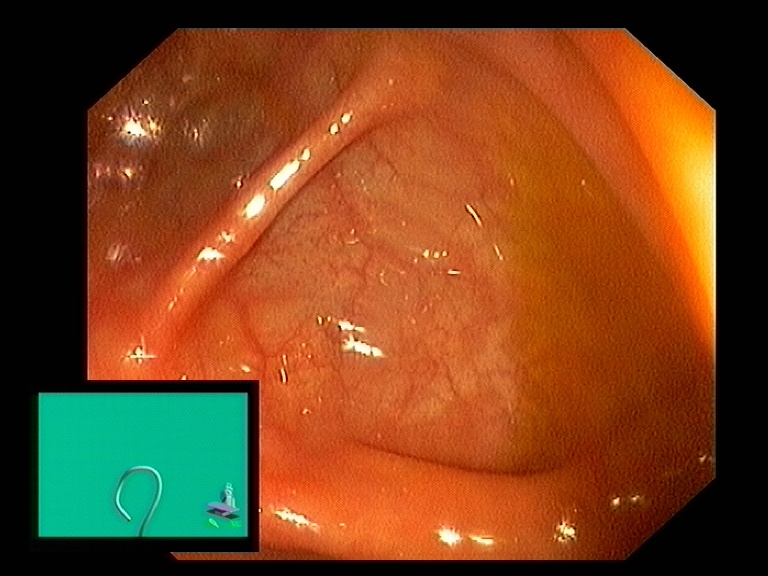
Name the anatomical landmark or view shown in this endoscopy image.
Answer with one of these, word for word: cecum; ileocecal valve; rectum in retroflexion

cecum